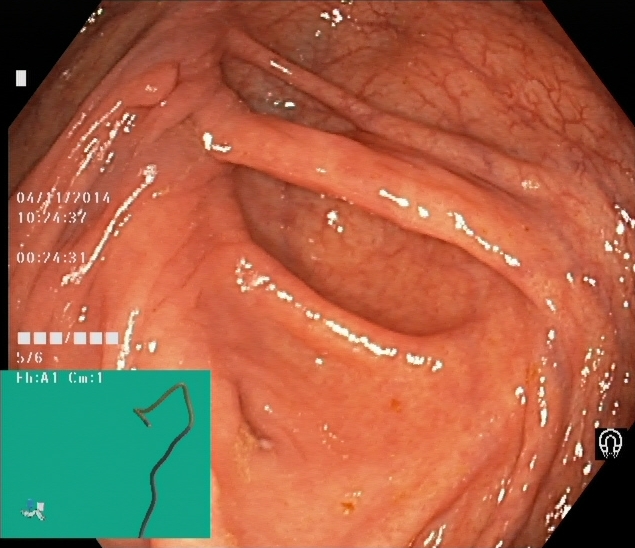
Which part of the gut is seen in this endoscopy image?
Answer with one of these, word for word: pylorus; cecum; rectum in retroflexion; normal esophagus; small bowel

cecum